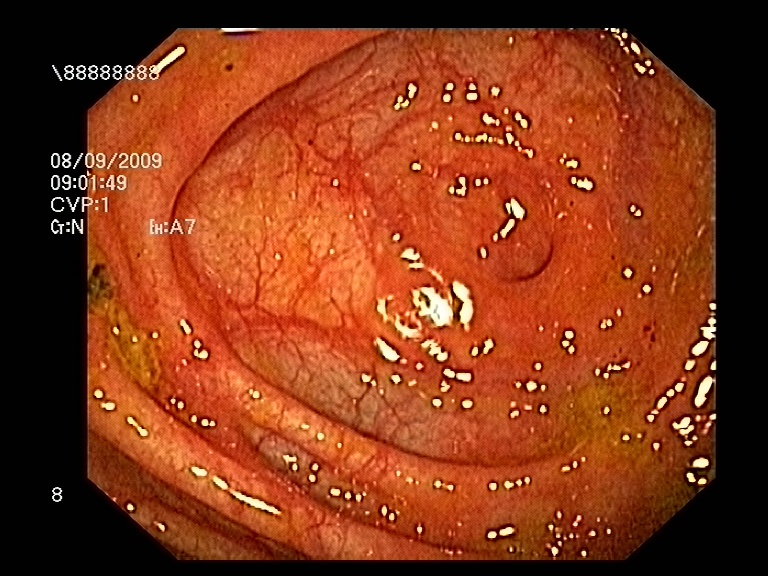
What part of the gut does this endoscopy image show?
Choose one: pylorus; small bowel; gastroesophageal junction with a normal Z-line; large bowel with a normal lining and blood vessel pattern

large bowel with a normal lining and blood vessel pattern